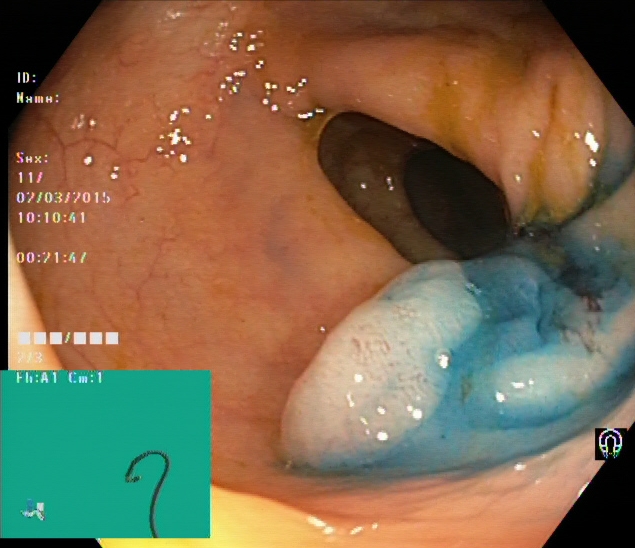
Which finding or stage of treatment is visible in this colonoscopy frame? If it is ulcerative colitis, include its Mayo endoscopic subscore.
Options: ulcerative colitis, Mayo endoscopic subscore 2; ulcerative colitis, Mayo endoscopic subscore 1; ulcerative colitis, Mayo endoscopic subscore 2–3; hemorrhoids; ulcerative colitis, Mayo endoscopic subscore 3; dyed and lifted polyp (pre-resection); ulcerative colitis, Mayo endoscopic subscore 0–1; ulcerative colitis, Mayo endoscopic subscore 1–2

dyed and lifted polyp (pre-resection)